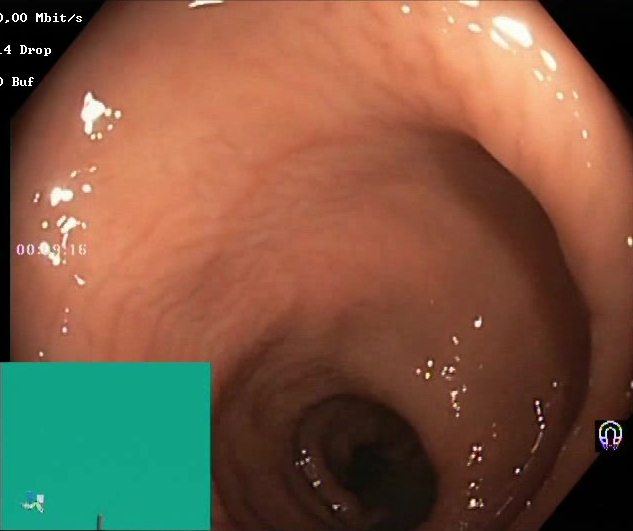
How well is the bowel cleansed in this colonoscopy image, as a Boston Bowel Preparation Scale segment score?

Boston Bowel Preparation Scale score 2–3 (adequate preparation)